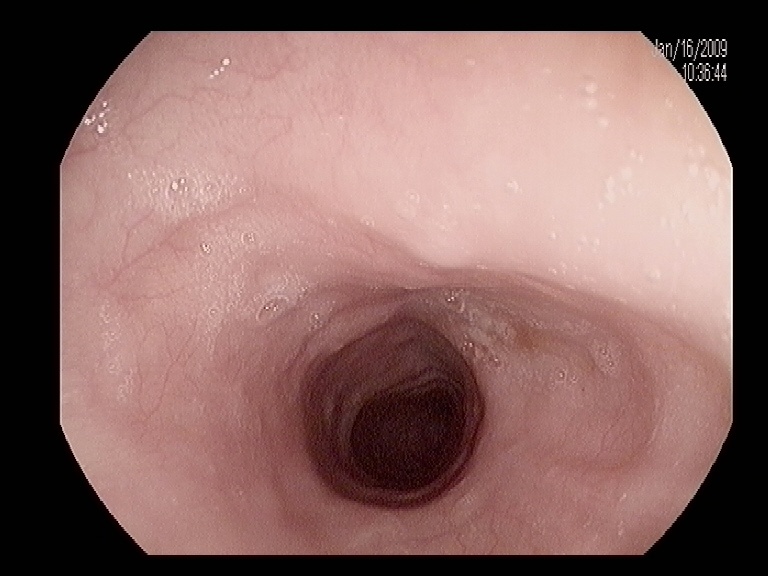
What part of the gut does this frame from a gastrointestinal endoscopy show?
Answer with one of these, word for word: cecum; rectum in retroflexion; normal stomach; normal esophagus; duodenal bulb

normal esophagus